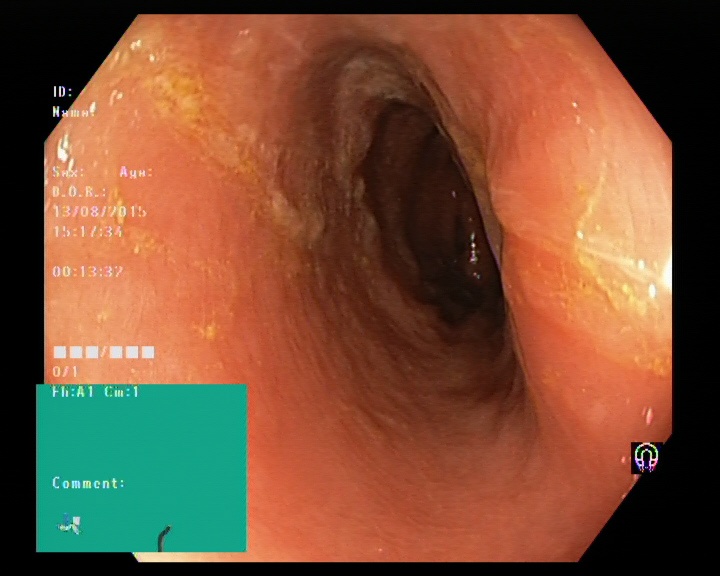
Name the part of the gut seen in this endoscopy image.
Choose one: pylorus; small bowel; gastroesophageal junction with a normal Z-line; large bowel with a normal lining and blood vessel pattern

large bowel with a normal lining and blood vessel pattern